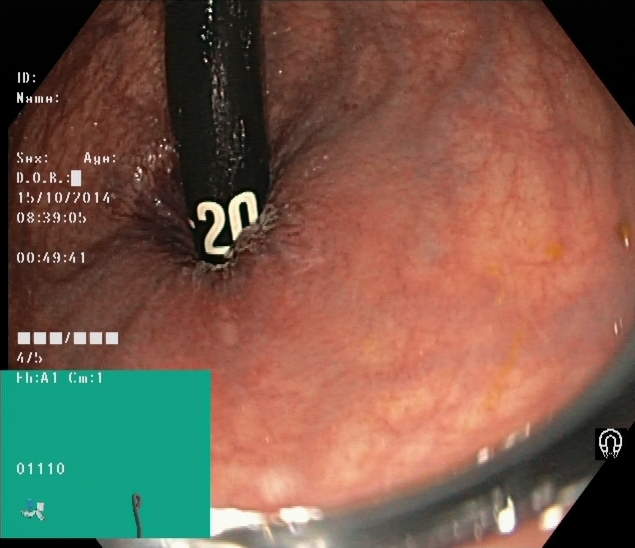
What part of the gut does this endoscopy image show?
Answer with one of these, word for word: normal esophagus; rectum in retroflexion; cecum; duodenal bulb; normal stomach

rectum in retroflexion